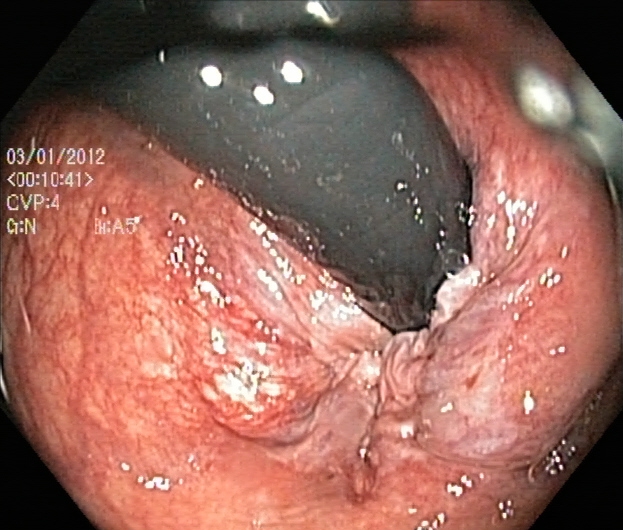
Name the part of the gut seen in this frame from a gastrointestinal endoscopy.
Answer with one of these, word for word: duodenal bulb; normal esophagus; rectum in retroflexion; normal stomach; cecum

rectum in retroflexion